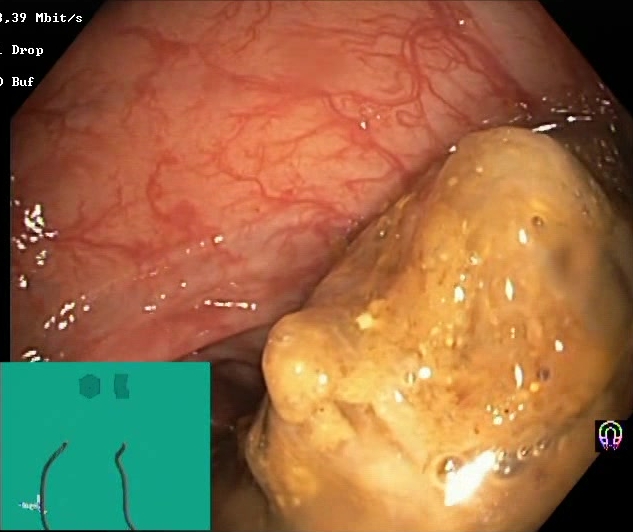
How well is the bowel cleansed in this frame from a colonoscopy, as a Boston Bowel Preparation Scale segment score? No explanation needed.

Boston Bowel Preparation Scale score 0–1 (inadequate preparation)